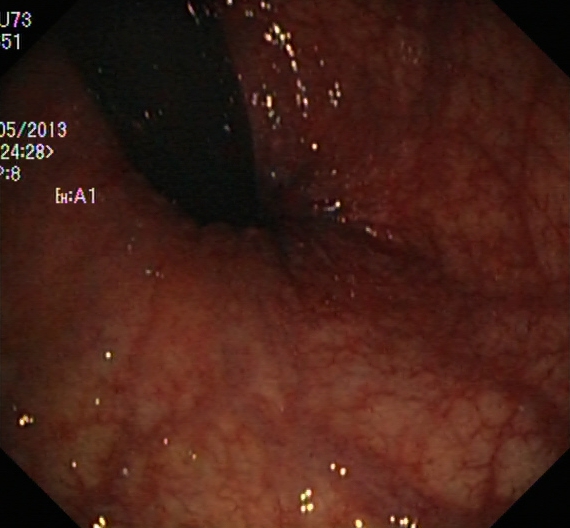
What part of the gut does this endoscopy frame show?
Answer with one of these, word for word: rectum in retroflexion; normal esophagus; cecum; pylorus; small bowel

rectum in retroflexion